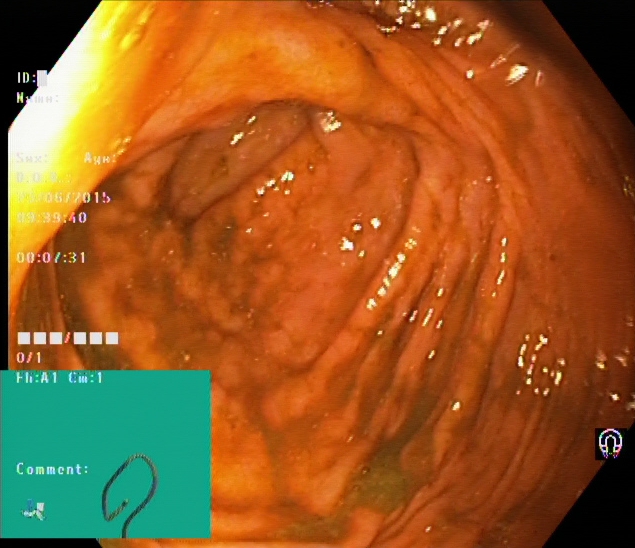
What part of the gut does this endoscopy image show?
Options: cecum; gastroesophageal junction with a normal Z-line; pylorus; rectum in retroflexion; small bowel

cecum